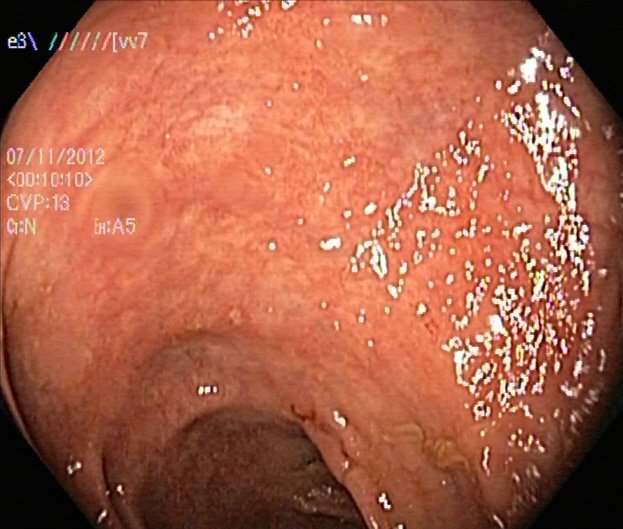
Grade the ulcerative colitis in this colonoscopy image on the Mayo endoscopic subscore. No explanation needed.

ulcerative colitis, Mayo endoscopic subscore 1